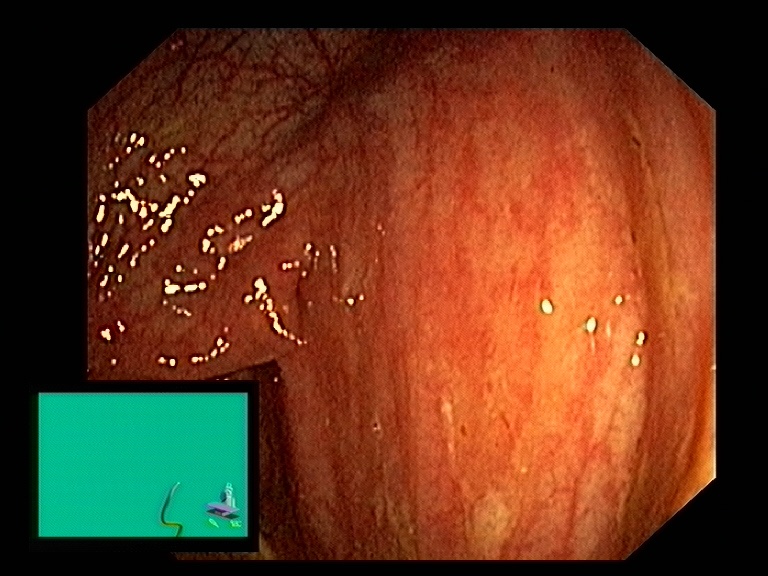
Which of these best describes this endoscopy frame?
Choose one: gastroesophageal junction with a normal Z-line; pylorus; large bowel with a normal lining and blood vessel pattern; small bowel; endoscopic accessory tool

large bowel with a normal lining and blood vessel pattern